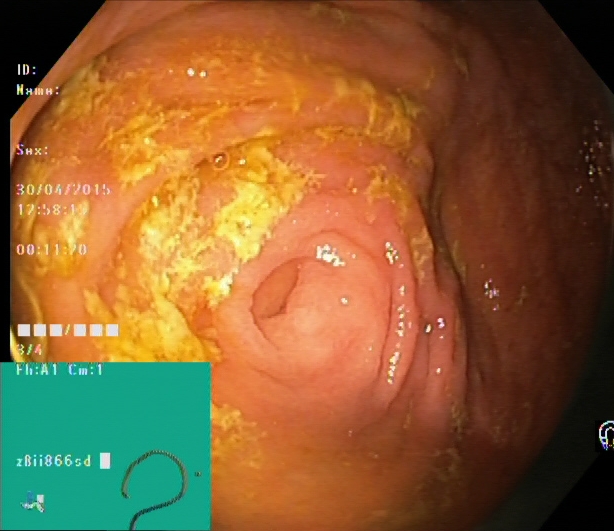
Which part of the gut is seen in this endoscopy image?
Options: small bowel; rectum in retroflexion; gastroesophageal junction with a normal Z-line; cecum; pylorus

cecum